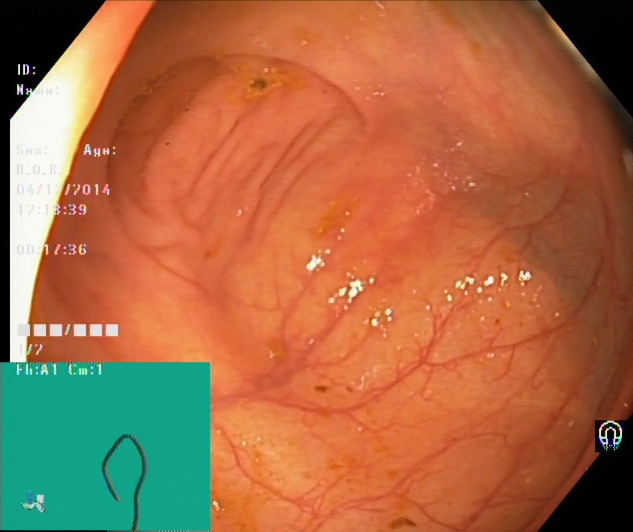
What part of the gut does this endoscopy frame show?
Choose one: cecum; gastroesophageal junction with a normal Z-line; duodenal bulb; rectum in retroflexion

cecum